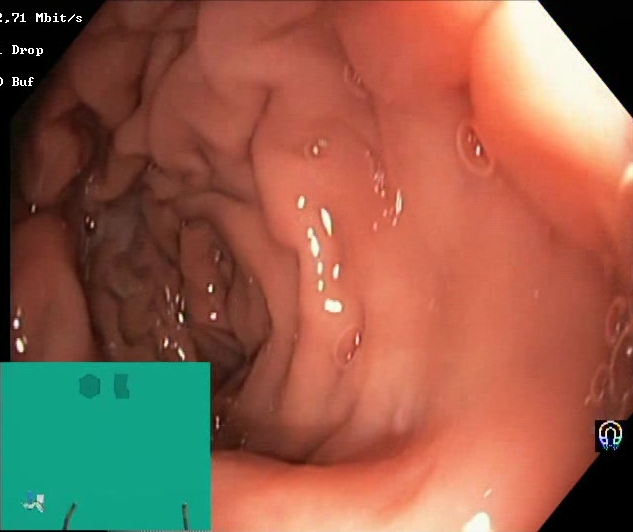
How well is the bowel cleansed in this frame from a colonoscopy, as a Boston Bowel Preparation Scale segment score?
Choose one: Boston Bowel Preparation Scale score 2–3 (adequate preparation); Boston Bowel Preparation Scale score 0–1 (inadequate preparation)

Boston Bowel Preparation Scale score 2–3 (adequate preparation)